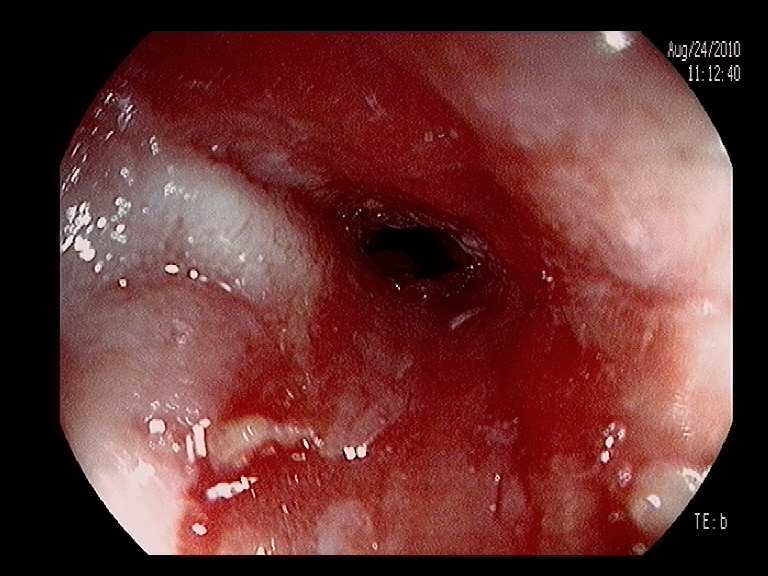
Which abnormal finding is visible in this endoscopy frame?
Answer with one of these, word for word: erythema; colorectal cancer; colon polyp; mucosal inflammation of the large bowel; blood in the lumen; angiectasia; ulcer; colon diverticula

blood in the lumen